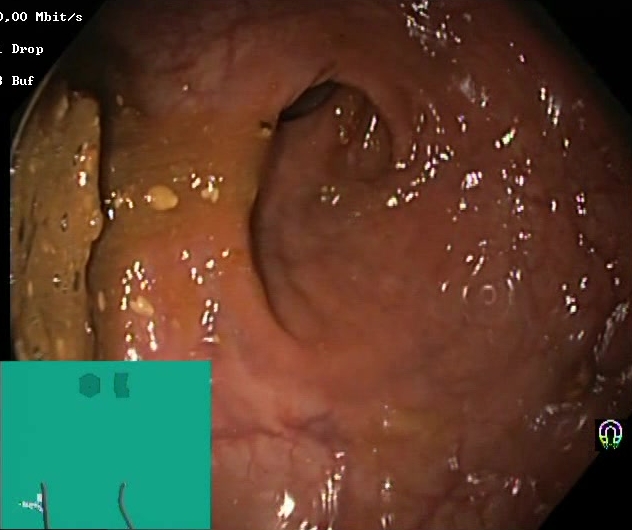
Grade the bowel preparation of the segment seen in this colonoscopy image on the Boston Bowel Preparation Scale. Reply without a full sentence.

Boston Bowel Preparation Scale score 0–1 (inadequate preparation)